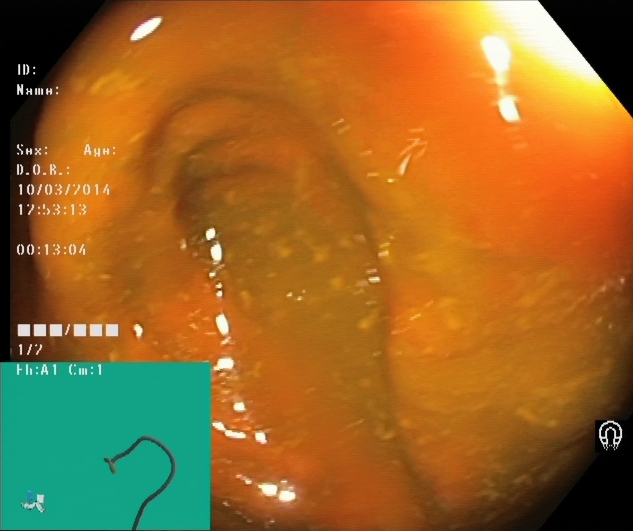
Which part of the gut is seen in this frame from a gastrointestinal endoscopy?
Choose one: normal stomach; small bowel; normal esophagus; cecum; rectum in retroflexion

cecum